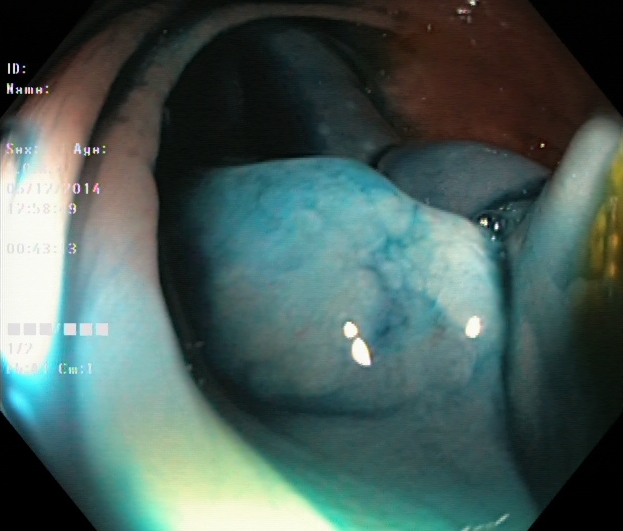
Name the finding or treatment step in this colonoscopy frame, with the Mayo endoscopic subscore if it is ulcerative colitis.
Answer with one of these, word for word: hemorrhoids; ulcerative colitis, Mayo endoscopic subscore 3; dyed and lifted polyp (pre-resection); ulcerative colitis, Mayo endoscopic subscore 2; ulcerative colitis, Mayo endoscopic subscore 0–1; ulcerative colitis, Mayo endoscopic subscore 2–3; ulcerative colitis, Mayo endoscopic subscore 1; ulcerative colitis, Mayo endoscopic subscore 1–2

dyed and lifted polyp (pre-resection)